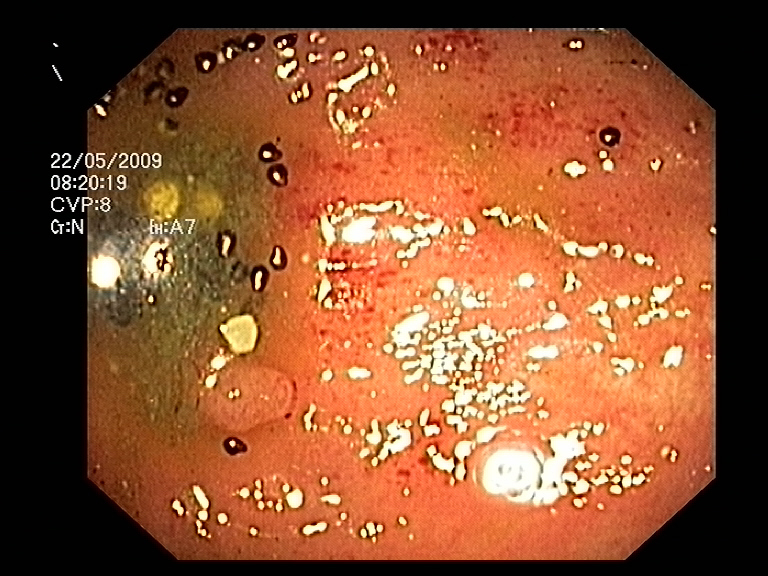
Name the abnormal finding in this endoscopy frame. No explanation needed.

colon polyp